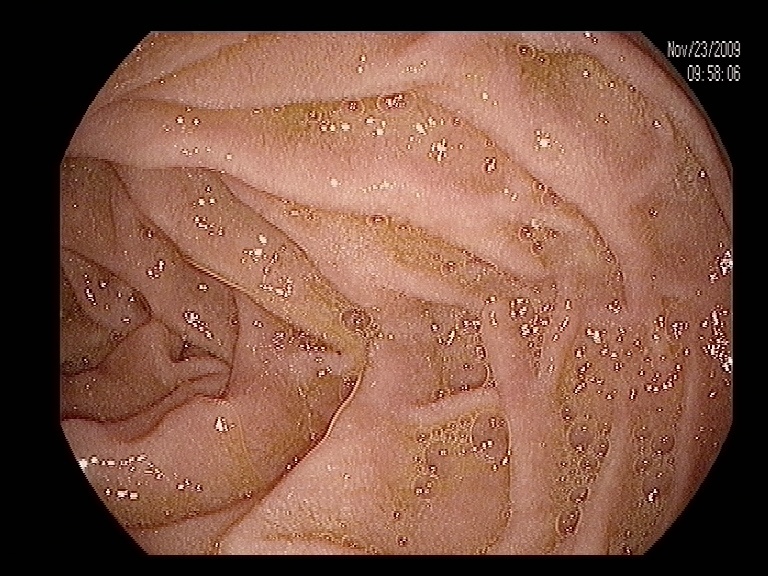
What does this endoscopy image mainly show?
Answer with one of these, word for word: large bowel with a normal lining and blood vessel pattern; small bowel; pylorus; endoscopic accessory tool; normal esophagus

small bowel